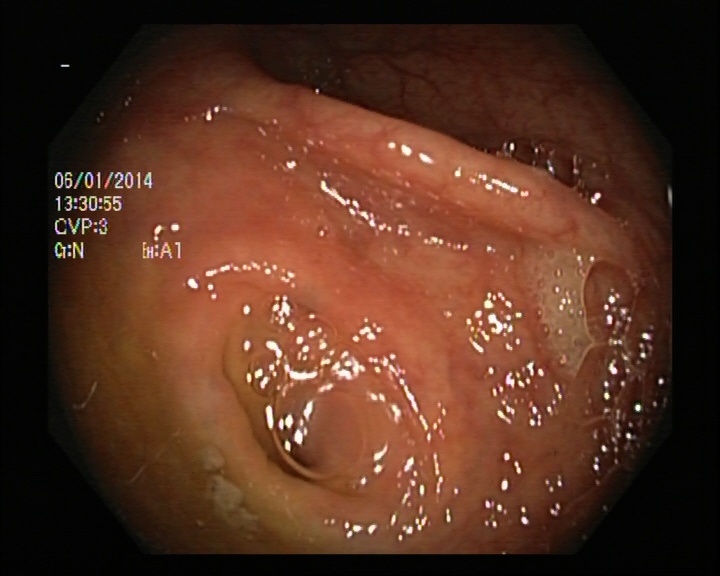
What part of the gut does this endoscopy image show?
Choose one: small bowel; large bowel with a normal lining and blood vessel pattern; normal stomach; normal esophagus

large bowel with a normal lining and blood vessel pattern